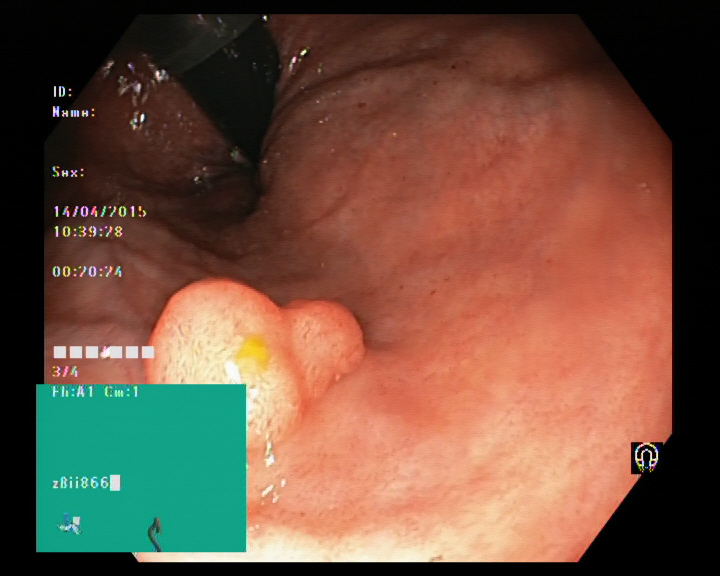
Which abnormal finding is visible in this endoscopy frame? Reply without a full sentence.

colon polyp